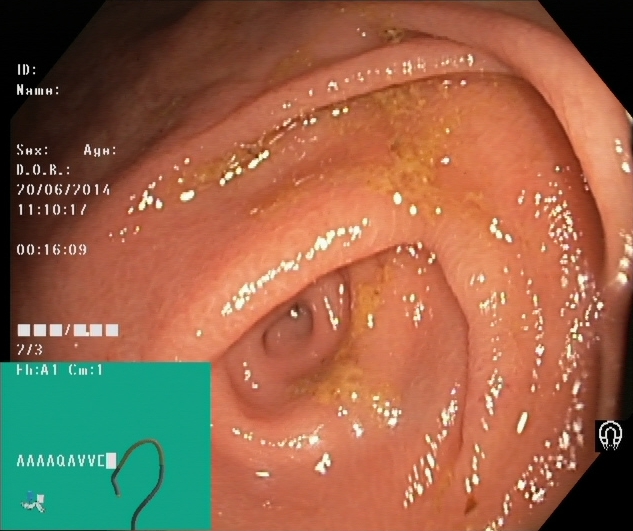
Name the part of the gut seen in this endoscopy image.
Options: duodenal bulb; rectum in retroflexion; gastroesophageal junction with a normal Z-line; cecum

cecum